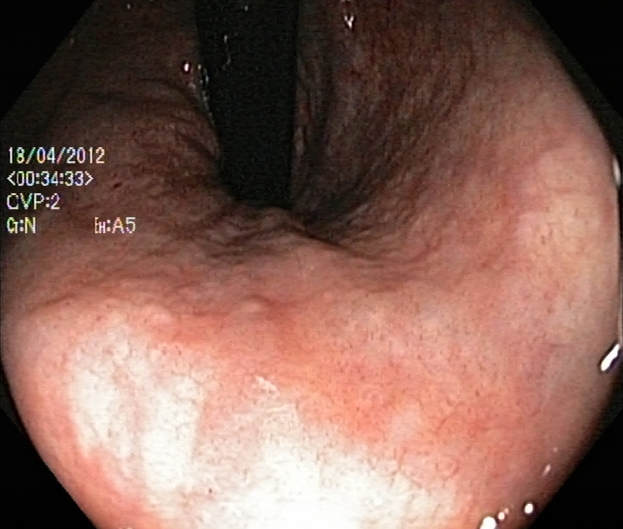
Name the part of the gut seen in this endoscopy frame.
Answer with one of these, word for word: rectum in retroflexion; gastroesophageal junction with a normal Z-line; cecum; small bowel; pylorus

rectum in retroflexion